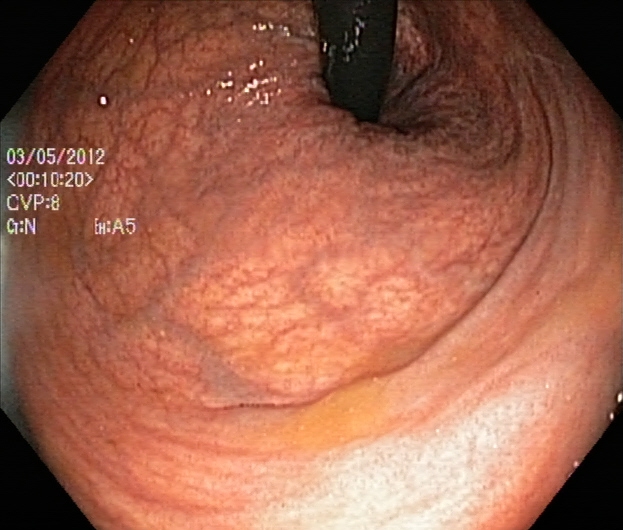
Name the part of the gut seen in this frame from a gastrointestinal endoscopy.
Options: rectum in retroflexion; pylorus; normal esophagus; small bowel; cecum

rectum in retroflexion